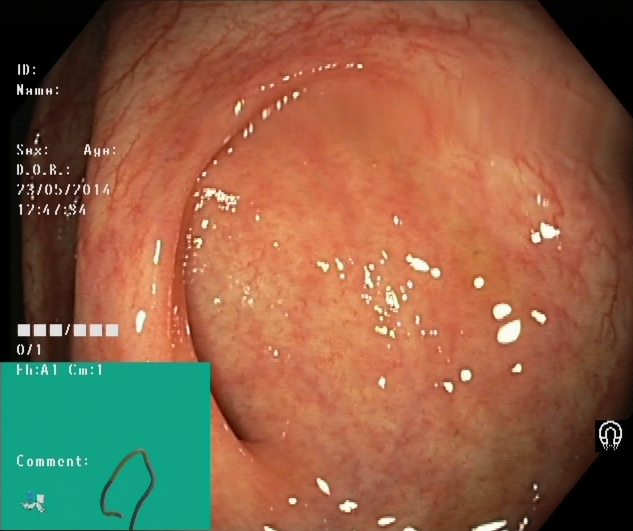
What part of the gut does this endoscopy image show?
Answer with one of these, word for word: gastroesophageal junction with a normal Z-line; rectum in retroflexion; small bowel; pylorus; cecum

cecum